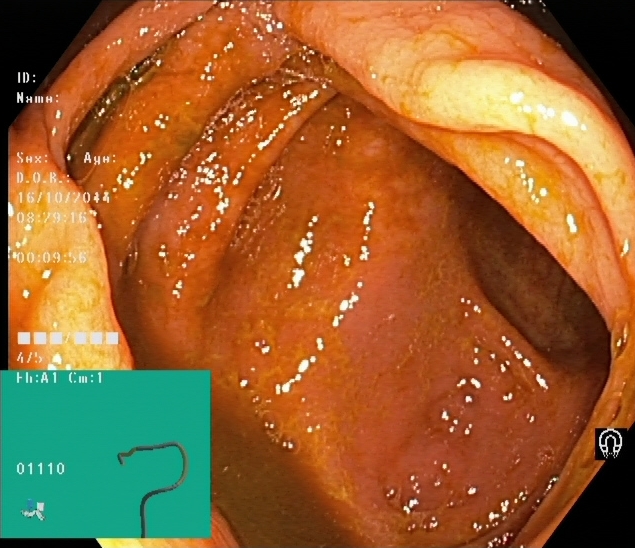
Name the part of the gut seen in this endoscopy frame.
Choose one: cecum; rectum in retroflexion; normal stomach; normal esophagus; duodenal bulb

cecum